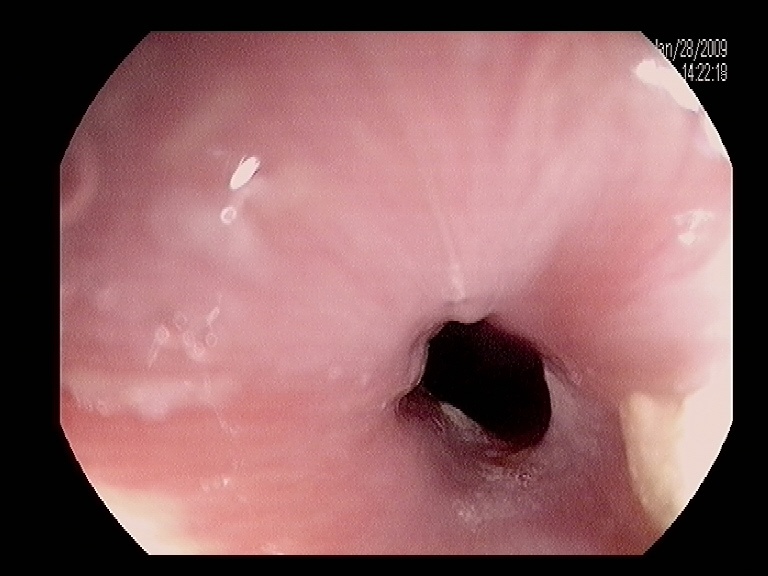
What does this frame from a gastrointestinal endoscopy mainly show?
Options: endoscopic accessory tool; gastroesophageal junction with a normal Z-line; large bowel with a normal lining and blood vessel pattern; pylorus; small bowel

gastroesophageal junction with a normal Z-line